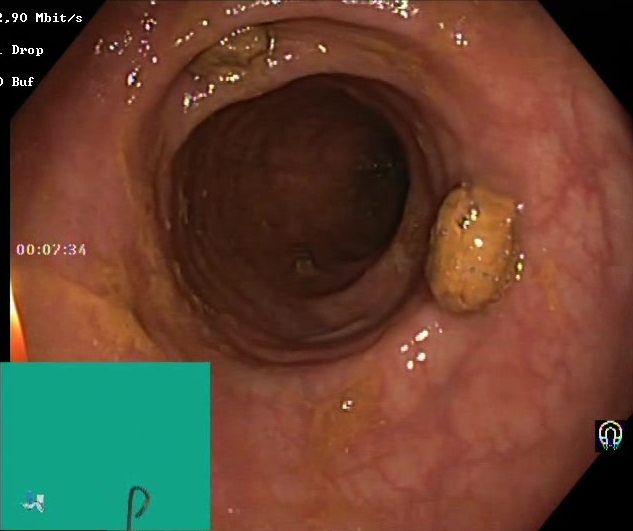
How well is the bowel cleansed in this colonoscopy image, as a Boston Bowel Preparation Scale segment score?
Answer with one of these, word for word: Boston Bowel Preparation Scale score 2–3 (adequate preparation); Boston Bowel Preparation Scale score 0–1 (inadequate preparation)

Boston Bowel Preparation Scale score 2–3 (adequate preparation)